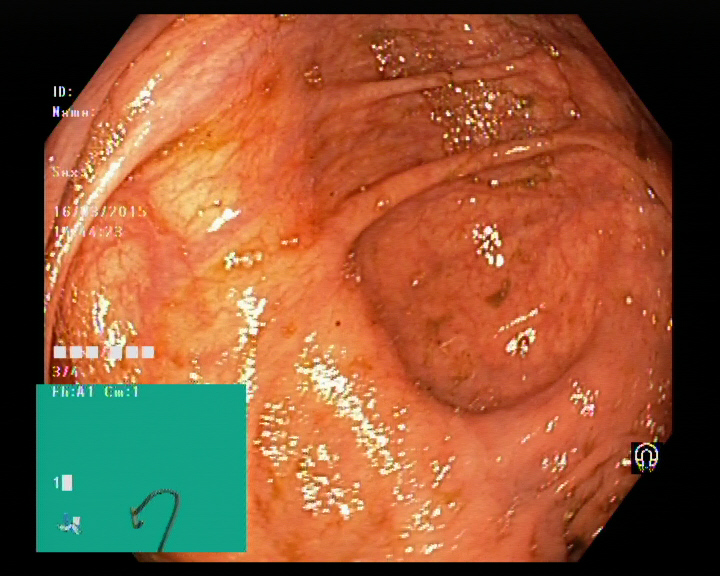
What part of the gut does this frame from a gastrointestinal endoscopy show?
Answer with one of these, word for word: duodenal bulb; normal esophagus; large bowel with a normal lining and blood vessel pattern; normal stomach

large bowel with a normal lining and blood vessel pattern